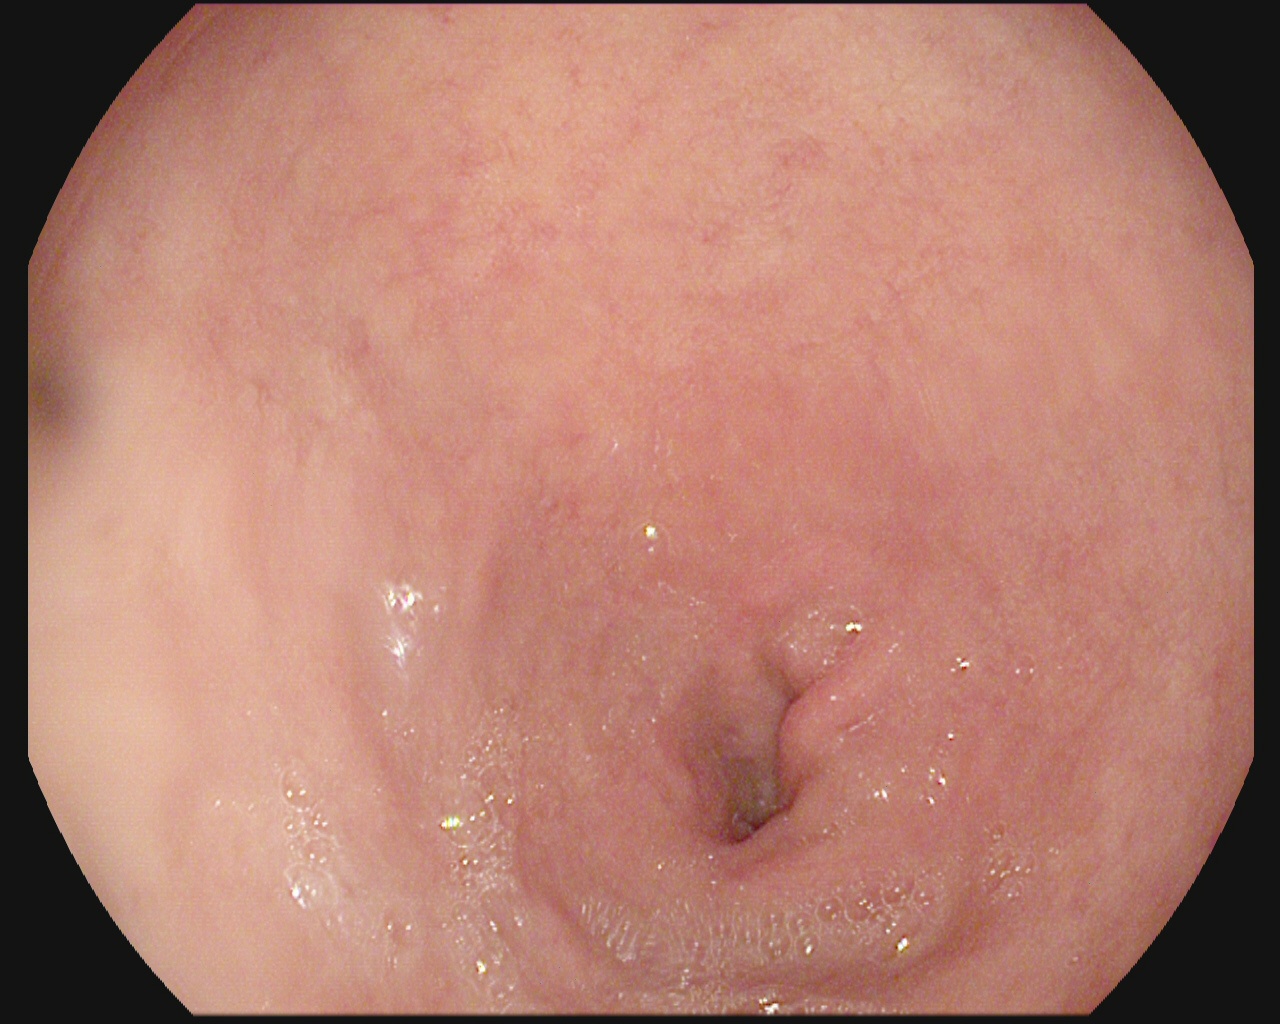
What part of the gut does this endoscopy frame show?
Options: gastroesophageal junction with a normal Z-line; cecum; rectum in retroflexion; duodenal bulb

duodenal bulb